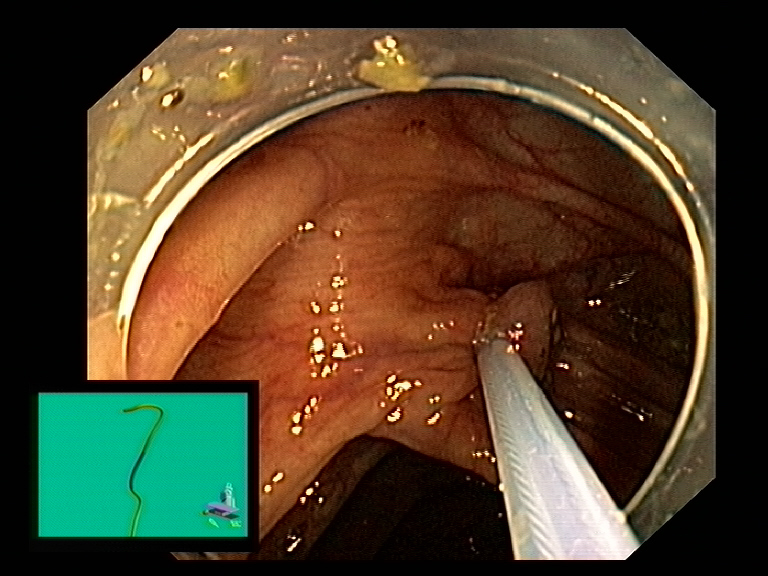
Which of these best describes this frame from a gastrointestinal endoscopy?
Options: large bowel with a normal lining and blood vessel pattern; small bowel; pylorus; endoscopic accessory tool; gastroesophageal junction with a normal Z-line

endoscopic accessory tool